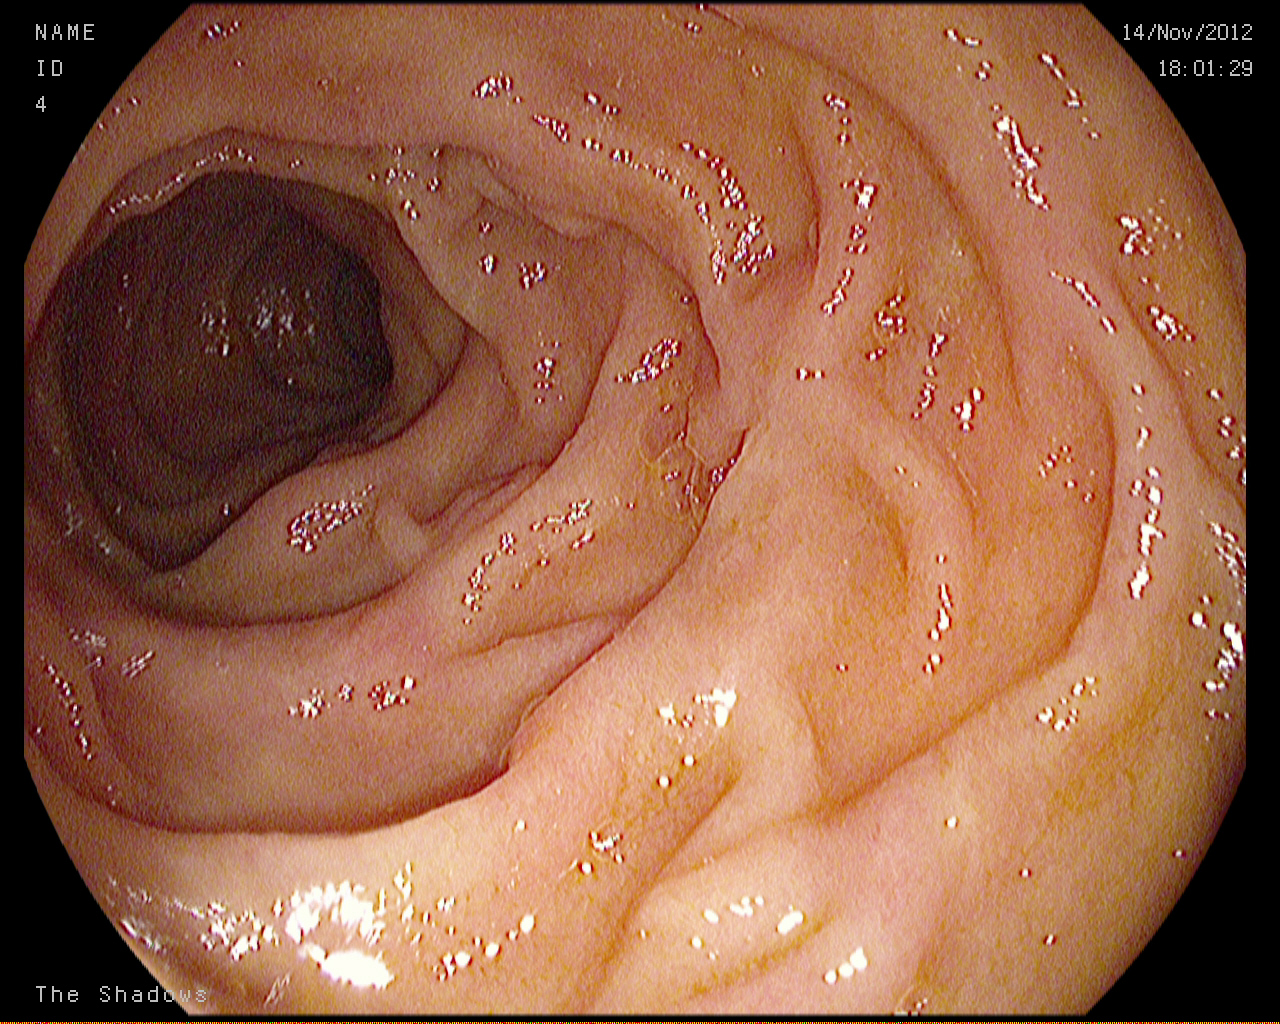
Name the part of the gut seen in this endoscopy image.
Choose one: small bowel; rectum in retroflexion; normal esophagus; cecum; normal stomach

small bowel